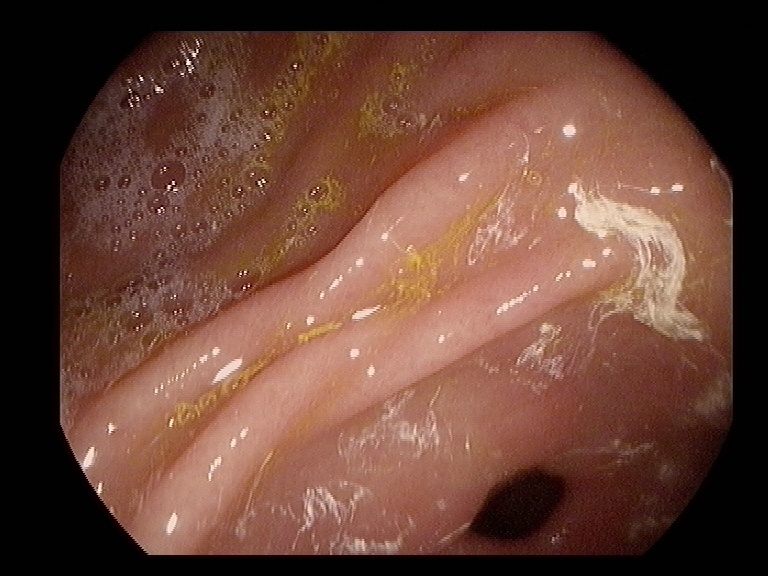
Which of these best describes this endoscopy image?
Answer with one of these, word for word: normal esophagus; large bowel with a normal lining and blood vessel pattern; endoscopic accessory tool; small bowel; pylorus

pylorus